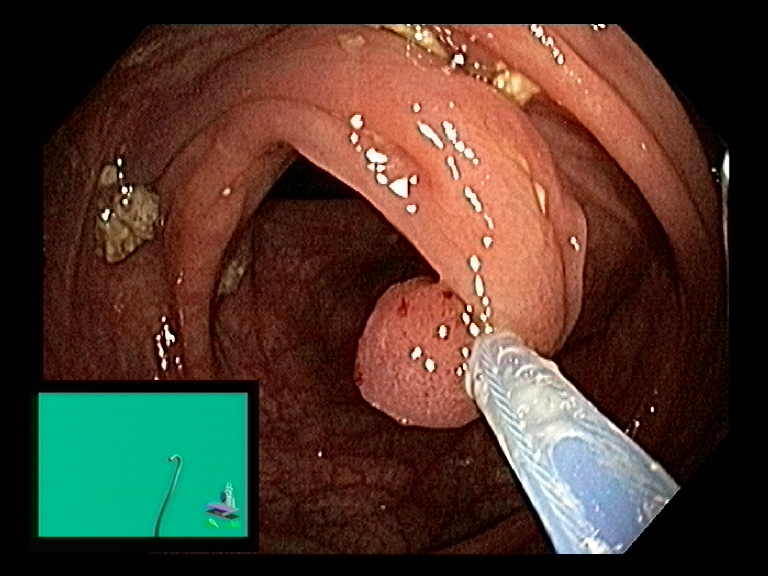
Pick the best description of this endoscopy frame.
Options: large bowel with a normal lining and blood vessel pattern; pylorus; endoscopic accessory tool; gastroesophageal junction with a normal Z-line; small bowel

endoscopic accessory tool